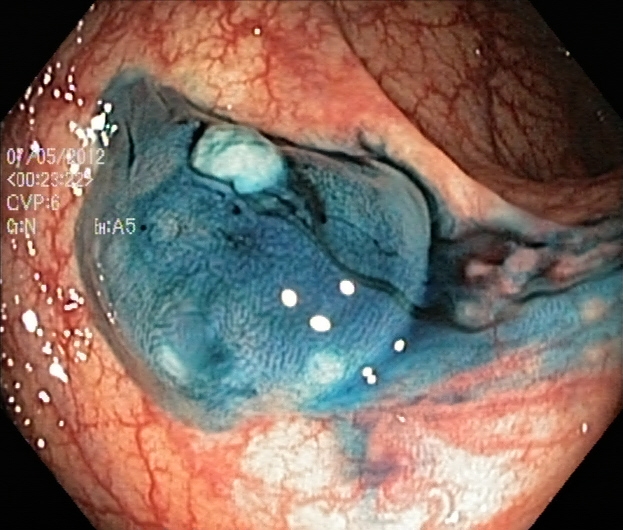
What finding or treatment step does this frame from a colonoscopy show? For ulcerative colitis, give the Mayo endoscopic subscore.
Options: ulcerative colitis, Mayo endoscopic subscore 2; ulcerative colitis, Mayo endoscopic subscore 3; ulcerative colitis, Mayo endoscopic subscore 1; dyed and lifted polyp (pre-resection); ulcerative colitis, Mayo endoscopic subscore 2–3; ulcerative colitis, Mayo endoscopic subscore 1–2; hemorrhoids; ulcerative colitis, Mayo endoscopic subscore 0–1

dyed and lifted polyp (pre-resection)